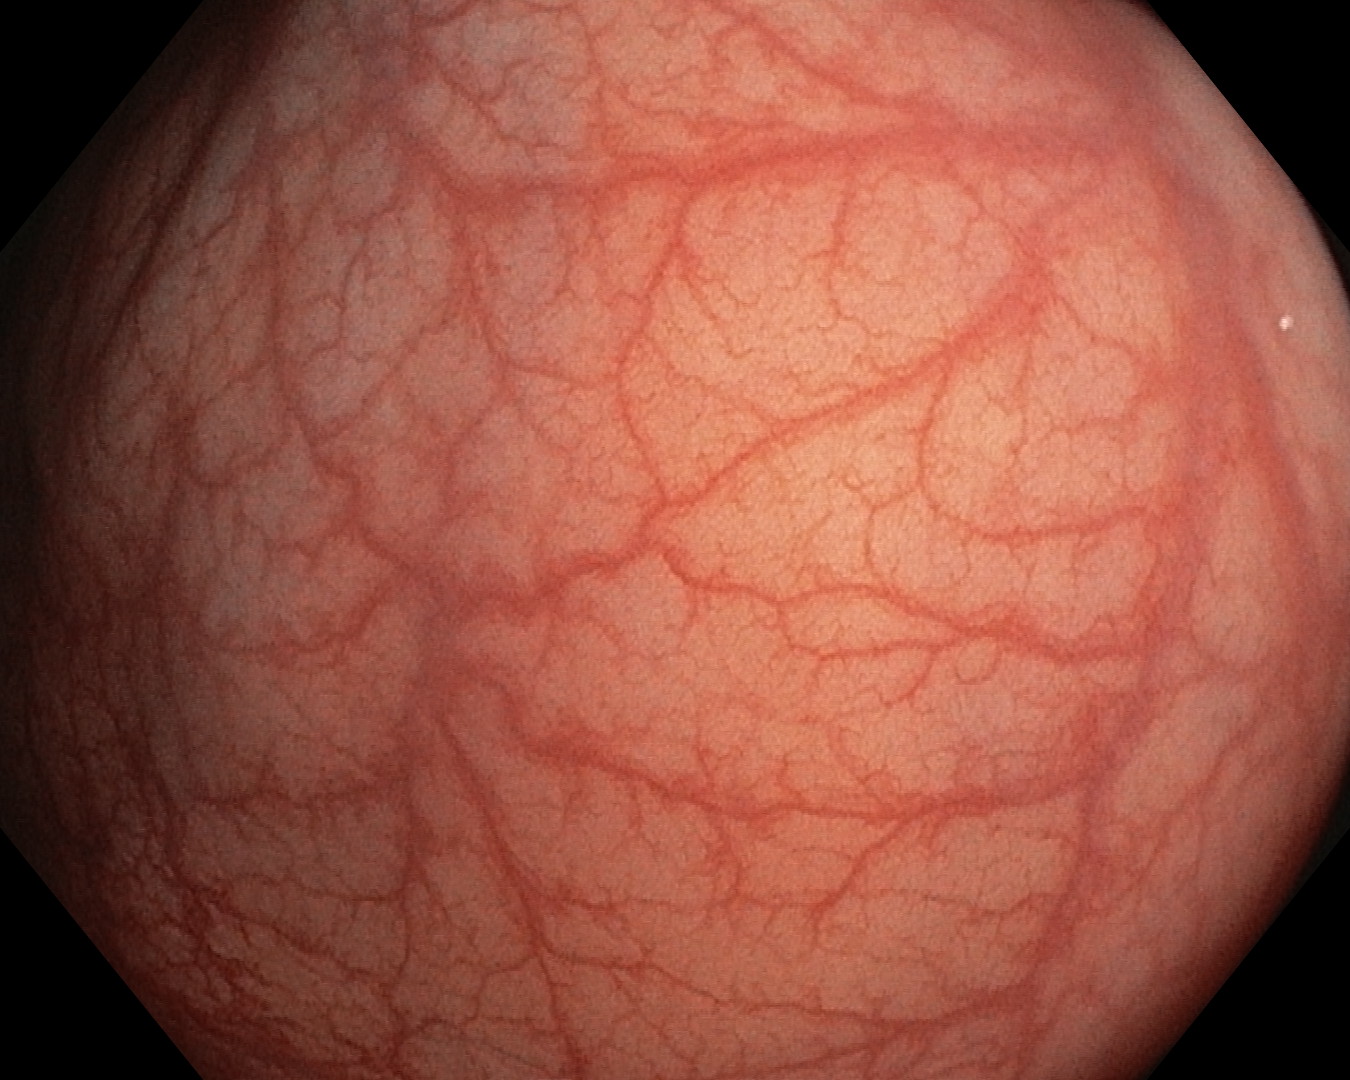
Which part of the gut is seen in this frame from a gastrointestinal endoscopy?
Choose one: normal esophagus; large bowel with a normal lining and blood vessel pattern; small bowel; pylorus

large bowel with a normal lining and blood vessel pattern